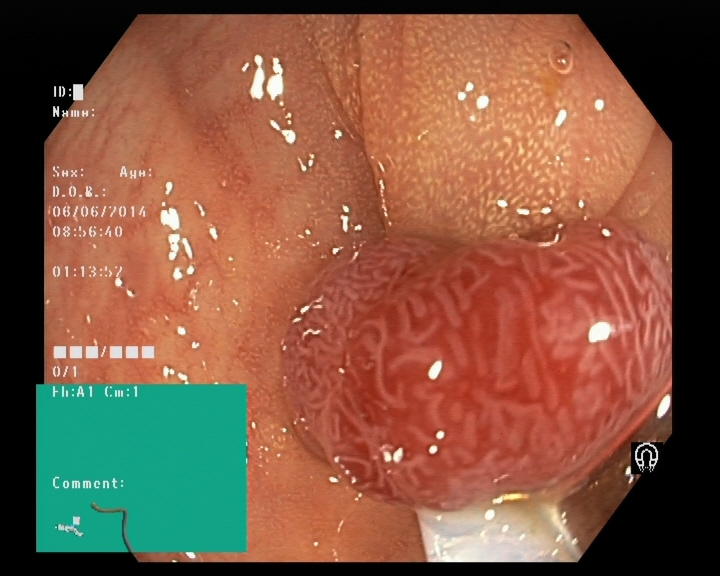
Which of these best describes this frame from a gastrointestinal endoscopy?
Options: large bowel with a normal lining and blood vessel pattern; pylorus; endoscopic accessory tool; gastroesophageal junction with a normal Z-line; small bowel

endoscopic accessory tool